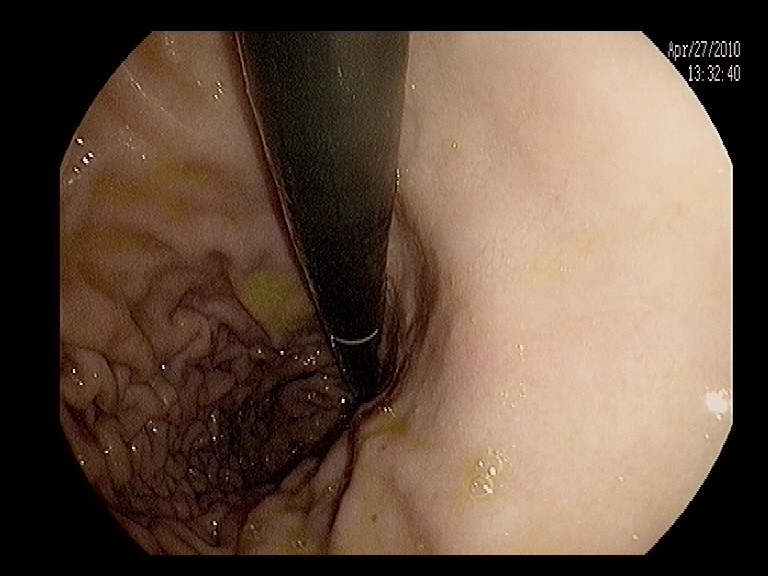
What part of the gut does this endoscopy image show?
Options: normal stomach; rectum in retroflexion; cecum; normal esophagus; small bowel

normal stomach